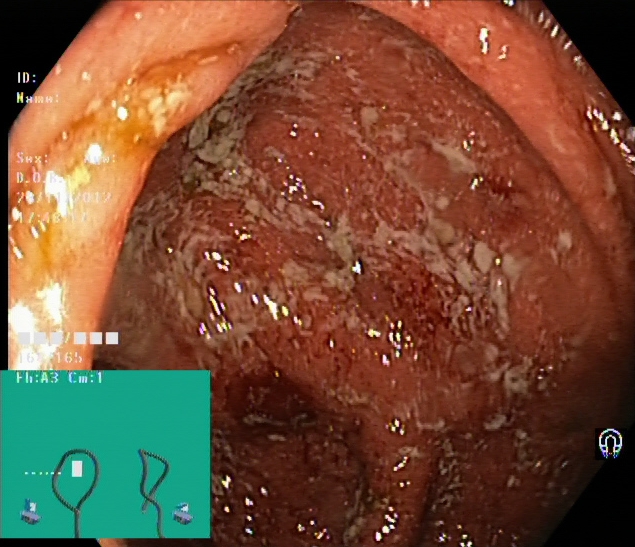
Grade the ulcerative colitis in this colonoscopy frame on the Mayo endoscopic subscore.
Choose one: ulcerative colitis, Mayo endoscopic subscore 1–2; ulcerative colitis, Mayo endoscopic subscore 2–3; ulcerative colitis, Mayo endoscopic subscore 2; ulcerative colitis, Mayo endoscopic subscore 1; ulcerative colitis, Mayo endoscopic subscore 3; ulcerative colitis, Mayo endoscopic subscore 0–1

ulcerative colitis, Mayo endoscopic subscore 2